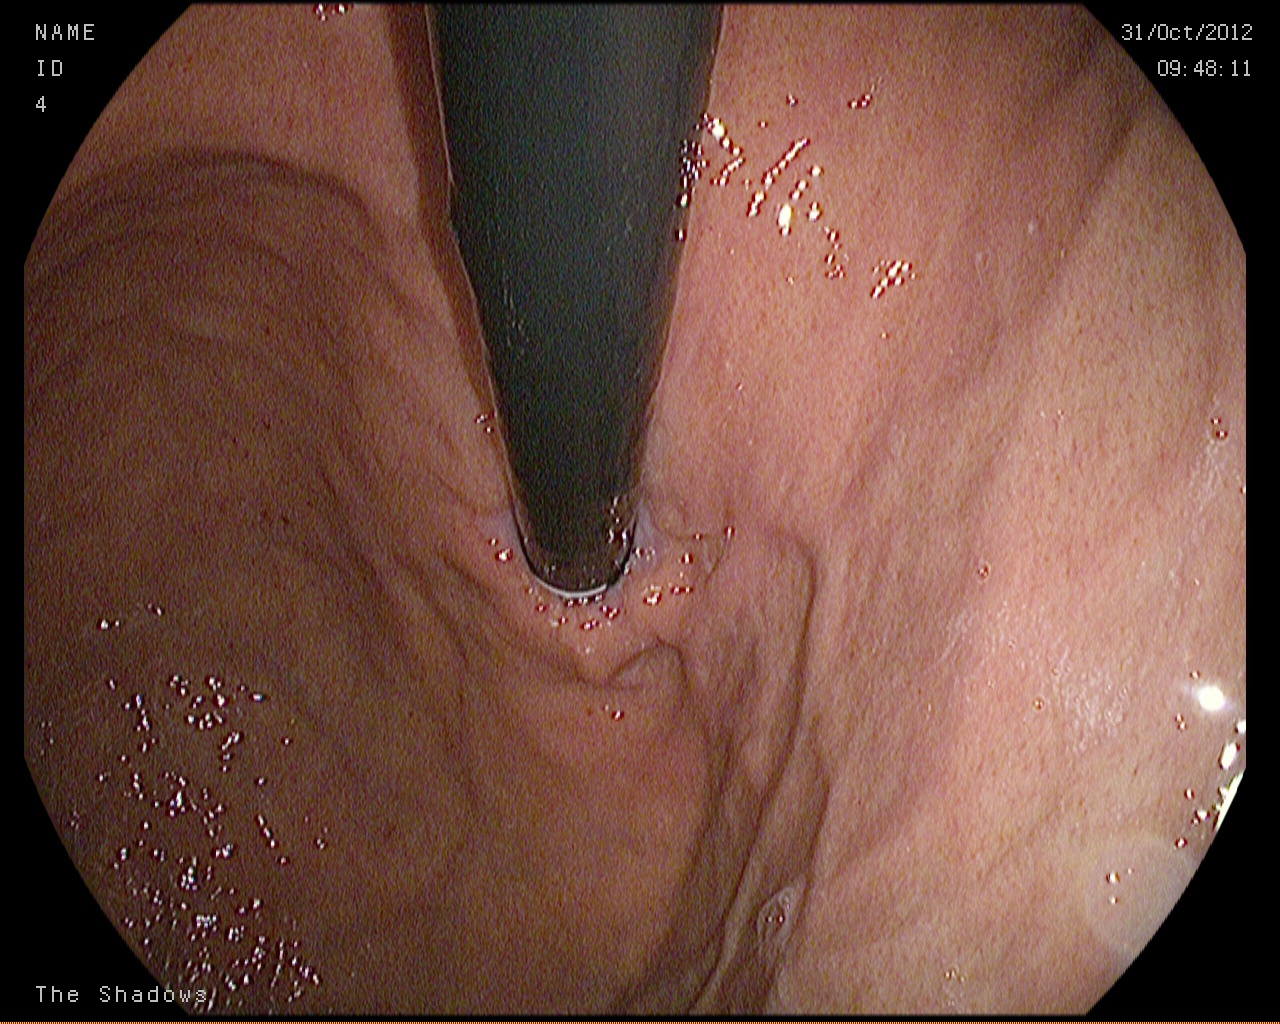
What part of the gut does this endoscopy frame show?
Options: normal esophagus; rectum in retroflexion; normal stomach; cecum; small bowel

normal stomach